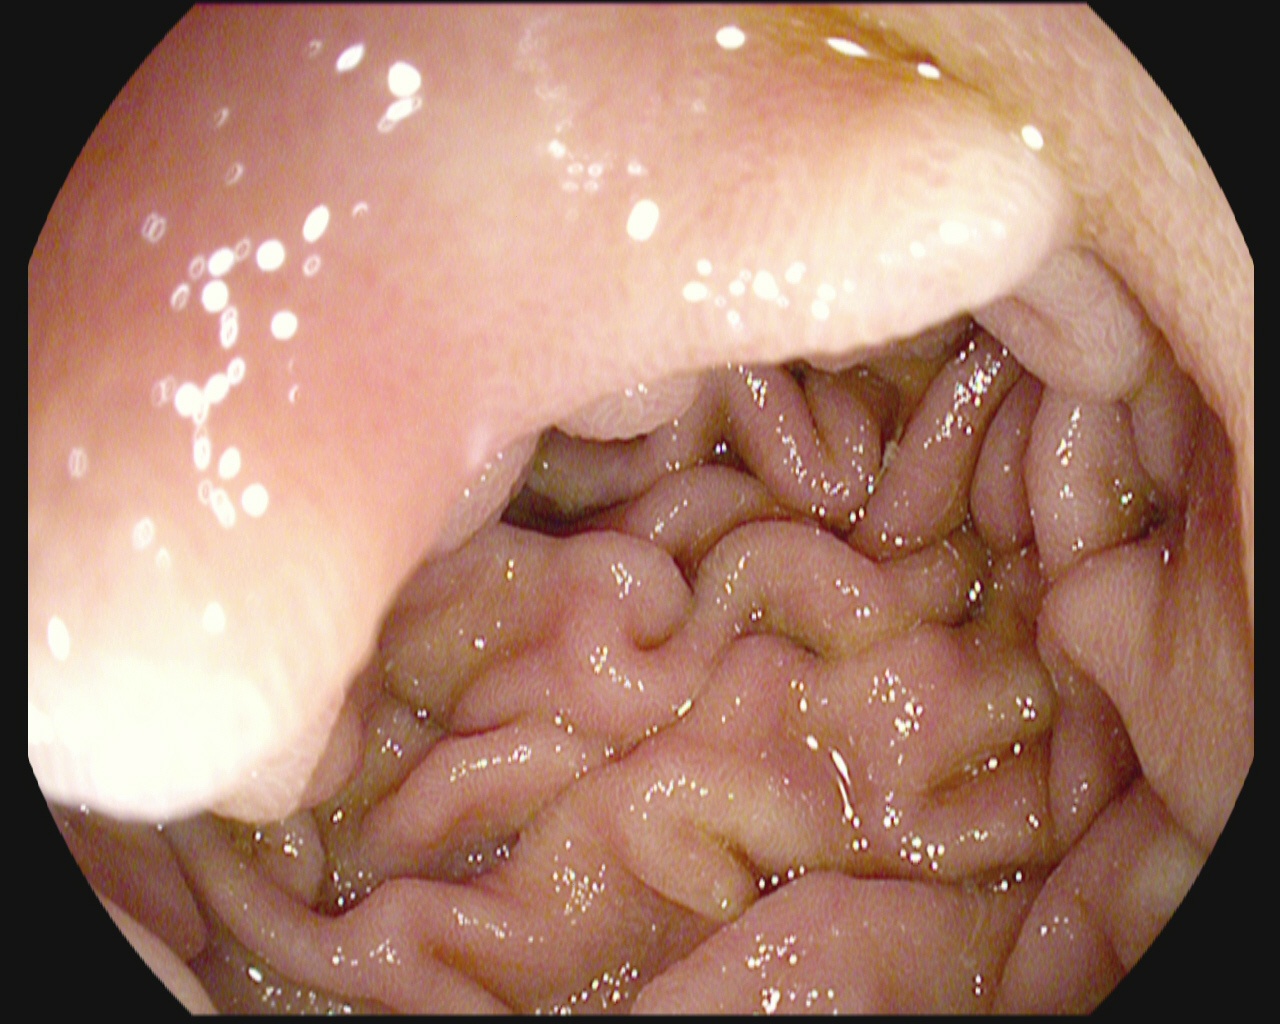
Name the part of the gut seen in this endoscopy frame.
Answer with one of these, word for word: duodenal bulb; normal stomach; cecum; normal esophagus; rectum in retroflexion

normal stomach